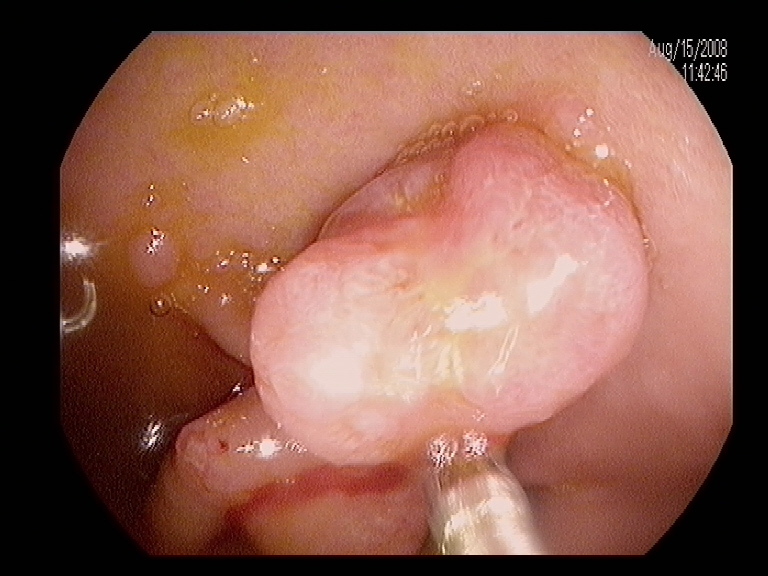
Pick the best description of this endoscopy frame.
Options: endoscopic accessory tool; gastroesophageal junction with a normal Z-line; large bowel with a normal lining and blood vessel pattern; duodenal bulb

endoscopic accessory tool